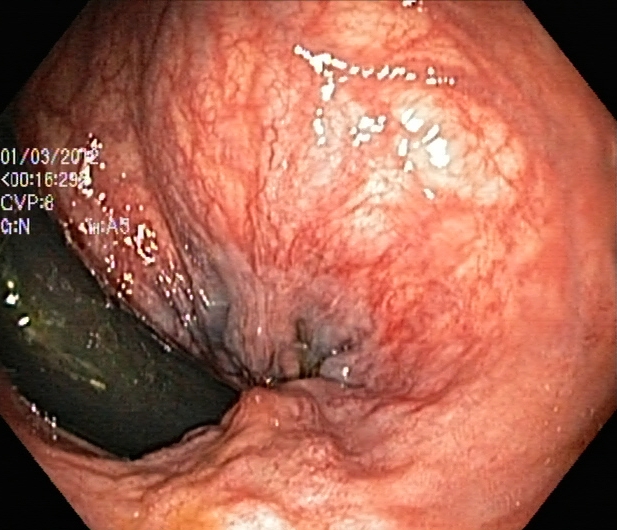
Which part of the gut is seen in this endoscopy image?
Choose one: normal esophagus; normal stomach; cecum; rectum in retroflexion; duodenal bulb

rectum in retroflexion